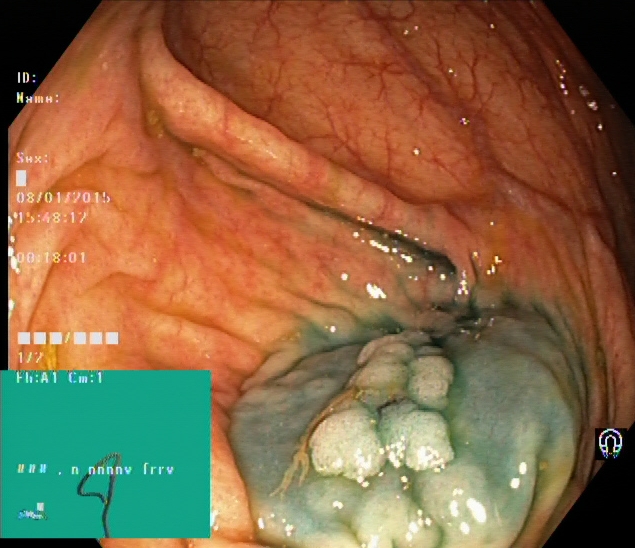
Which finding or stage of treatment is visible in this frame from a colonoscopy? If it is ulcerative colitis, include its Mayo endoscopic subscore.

dyed and lifted polyp (pre-resection)